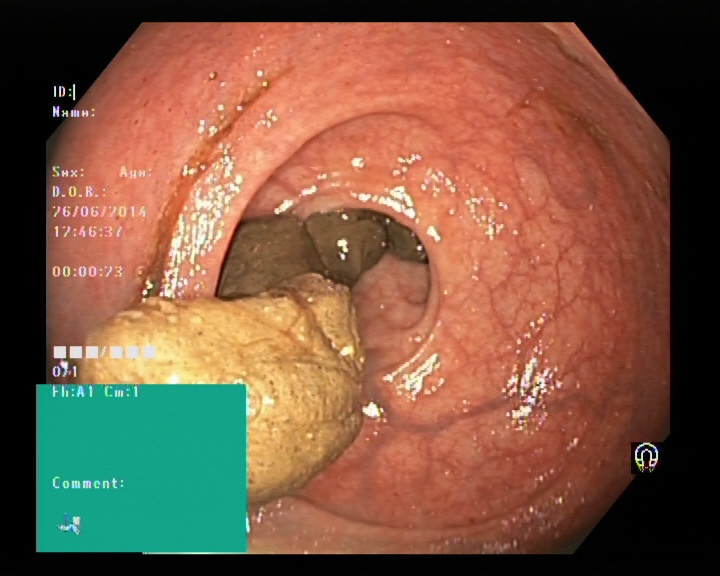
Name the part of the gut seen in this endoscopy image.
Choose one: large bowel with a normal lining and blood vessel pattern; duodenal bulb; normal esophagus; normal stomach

large bowel with a normal lining and blood vessel pattern